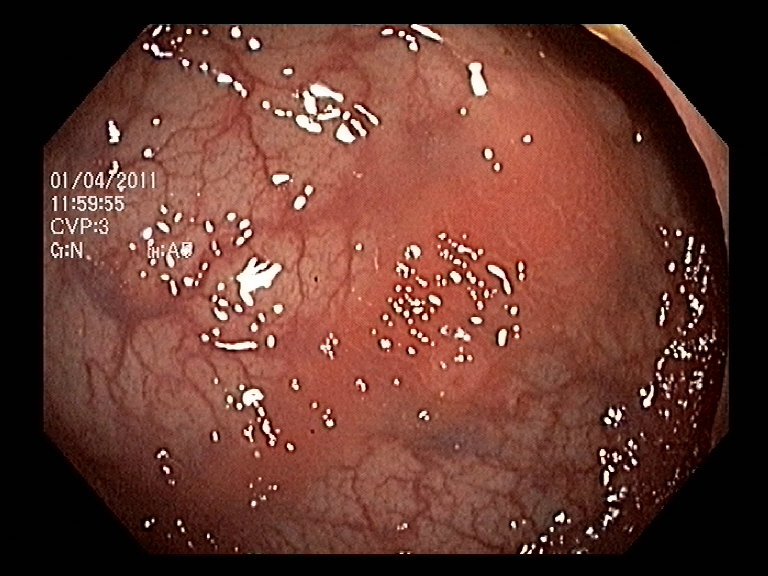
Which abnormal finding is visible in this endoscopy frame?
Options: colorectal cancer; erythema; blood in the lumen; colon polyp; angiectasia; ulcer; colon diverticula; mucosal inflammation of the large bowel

colon polyp